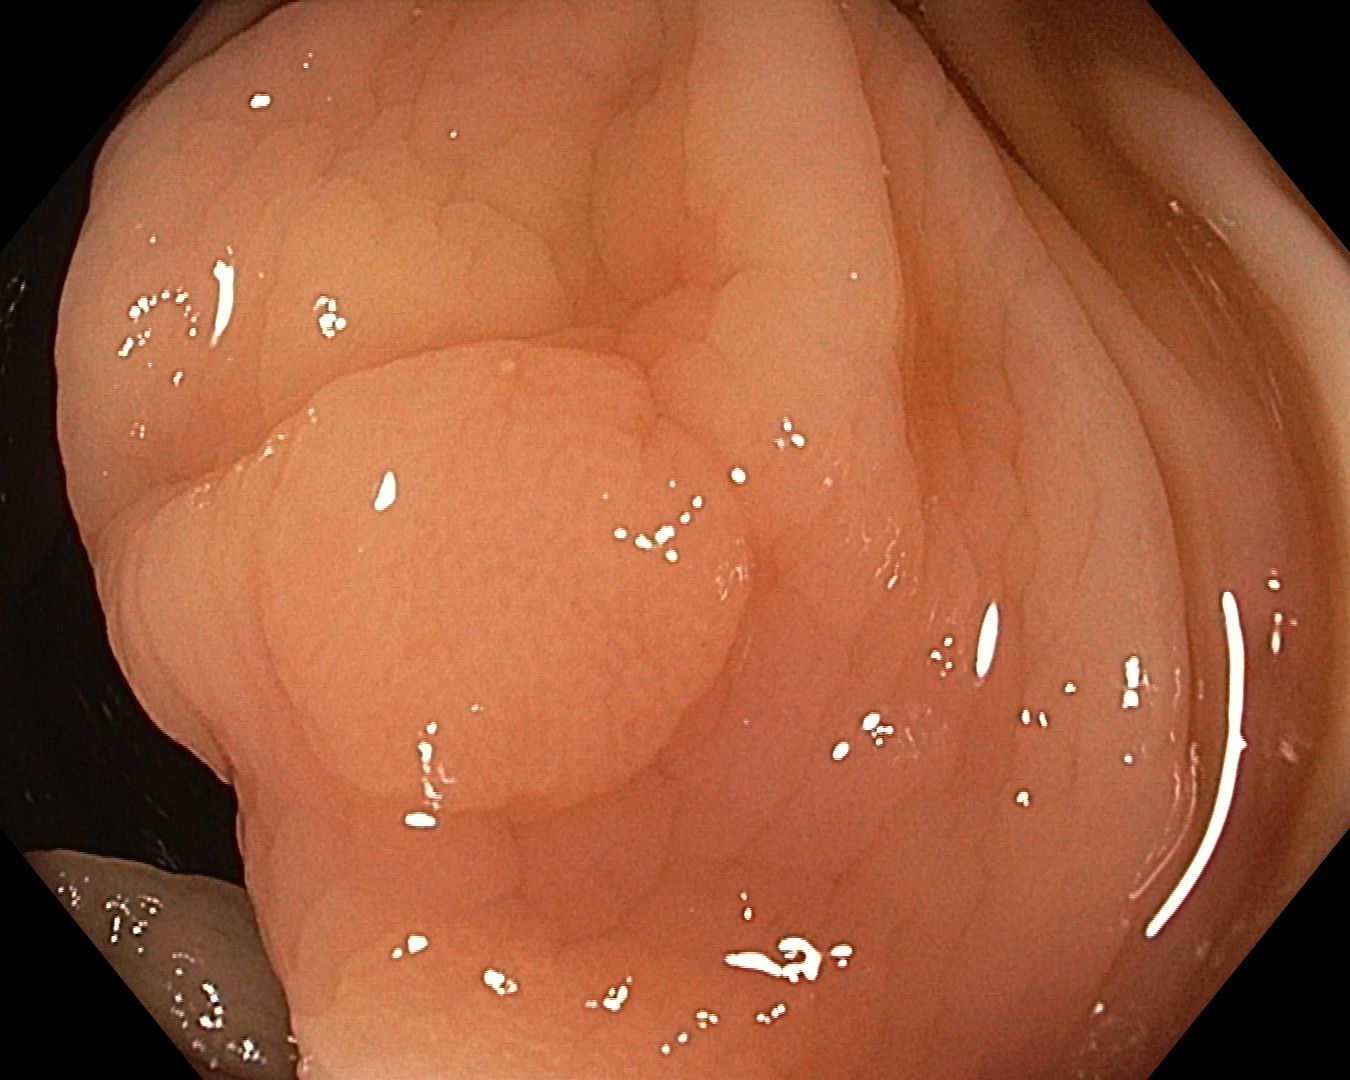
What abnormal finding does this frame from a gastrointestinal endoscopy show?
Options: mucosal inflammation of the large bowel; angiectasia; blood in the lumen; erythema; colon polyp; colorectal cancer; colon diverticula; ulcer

colon polyp